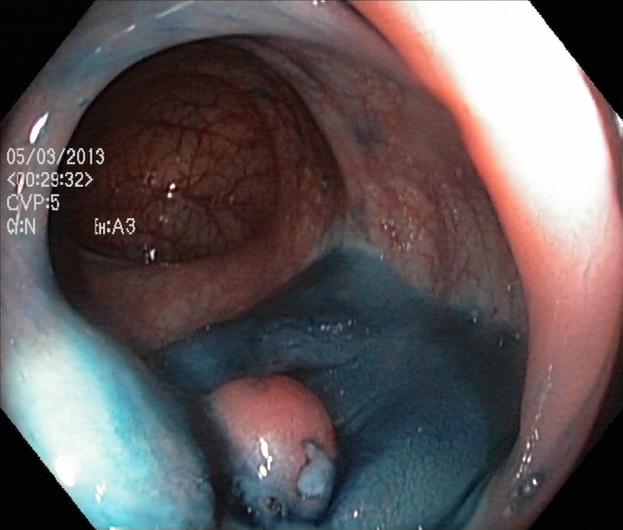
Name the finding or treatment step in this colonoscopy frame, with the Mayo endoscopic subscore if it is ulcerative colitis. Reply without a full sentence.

dyed and lifted polyp (pre-resection)